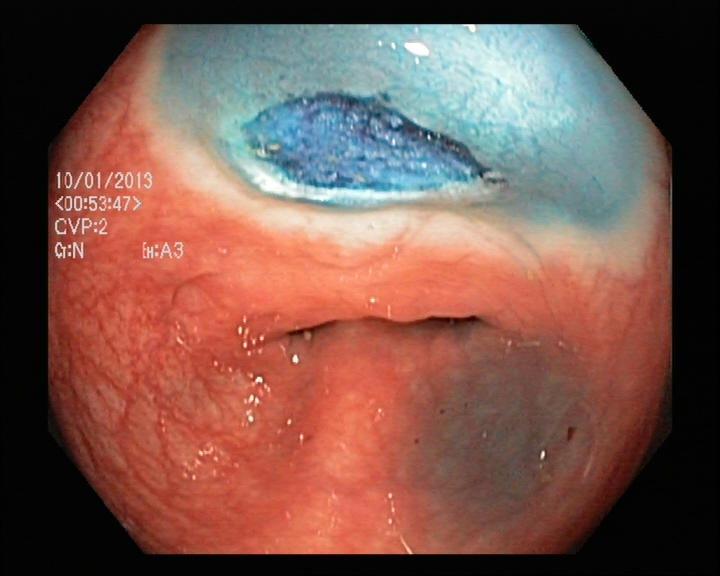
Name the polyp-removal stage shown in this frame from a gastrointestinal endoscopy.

dyed resection margin (post-polypectomy)